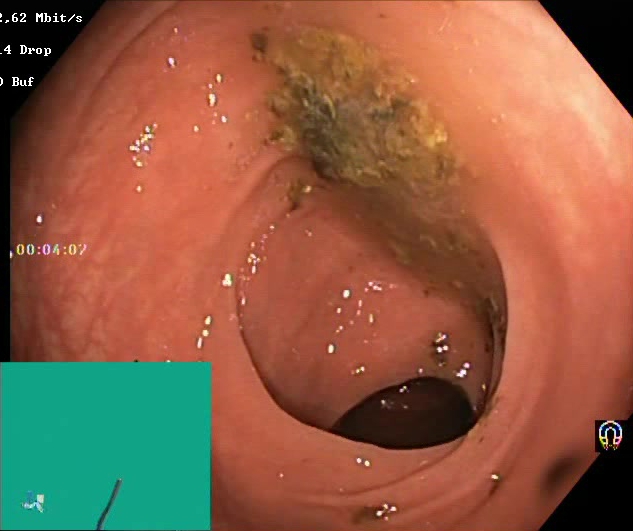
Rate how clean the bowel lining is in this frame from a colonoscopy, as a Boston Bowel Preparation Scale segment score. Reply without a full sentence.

Boston Bowel Preparation Scale score 0–1 (inadequate preparation)